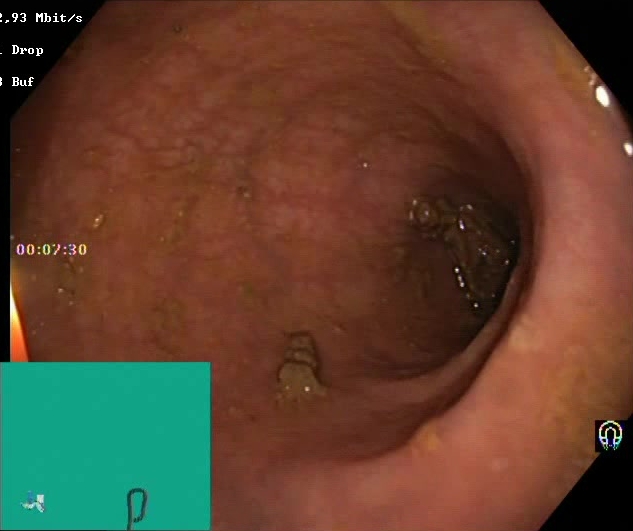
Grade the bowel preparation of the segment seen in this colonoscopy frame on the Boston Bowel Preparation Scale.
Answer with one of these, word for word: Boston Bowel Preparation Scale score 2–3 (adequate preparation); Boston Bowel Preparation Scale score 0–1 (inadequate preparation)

Boston Bowel Preparation Scale score 2–3 (adequate preparation)